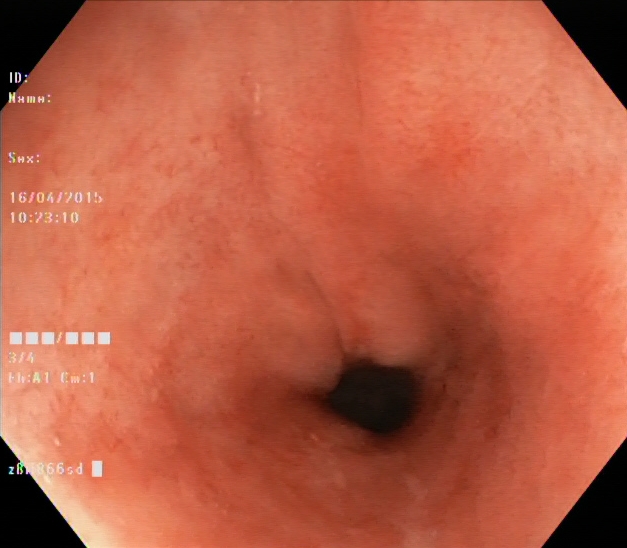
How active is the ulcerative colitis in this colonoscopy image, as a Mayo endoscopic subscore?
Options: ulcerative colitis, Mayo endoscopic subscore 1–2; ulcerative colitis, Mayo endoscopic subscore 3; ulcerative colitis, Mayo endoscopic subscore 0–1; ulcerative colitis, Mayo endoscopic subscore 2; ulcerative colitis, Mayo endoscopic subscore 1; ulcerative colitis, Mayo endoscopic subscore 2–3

ulcerative colitis, Mayo endoscopic subscore 1